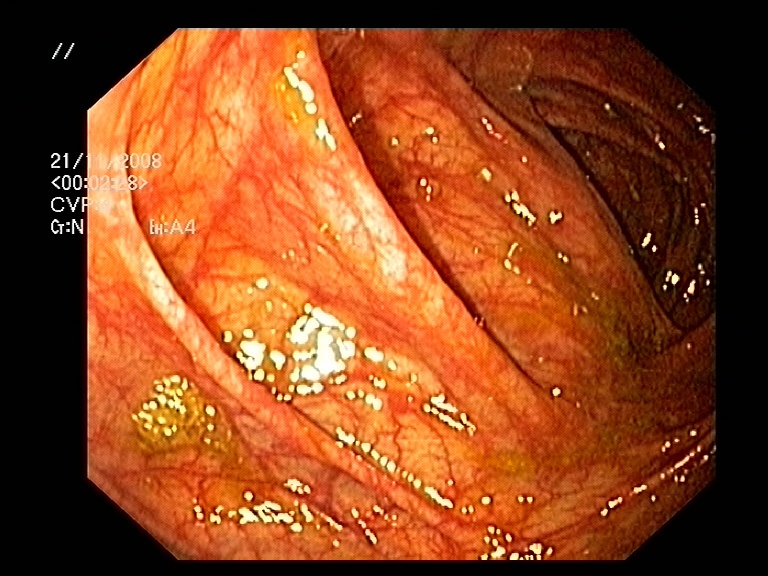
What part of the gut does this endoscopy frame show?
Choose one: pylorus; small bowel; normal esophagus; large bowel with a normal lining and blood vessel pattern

large bowel with a normal lining and blood vessel pattern